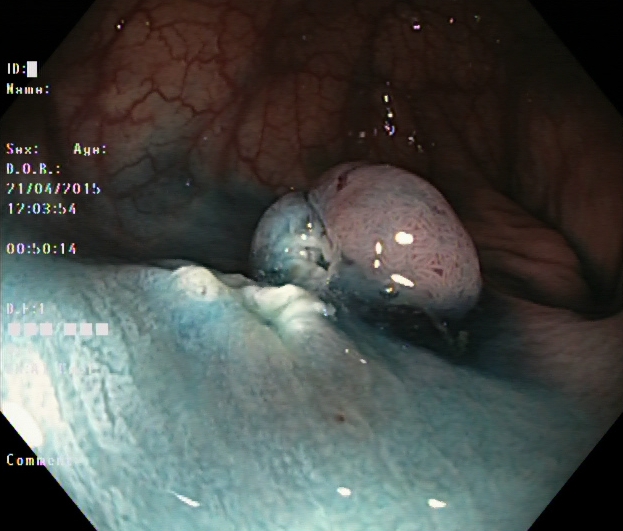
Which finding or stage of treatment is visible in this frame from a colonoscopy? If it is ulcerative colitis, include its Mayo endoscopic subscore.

dyed and lifted polyp (pre-resection)